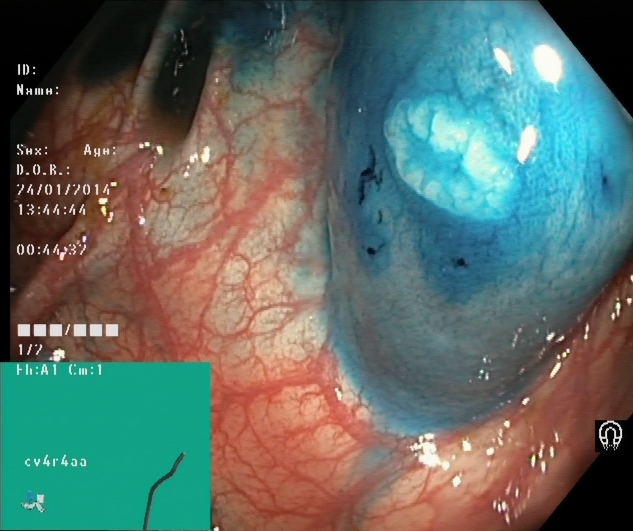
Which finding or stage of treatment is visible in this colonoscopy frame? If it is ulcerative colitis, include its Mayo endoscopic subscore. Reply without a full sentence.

dyed and lifted polyp (pre-resection)